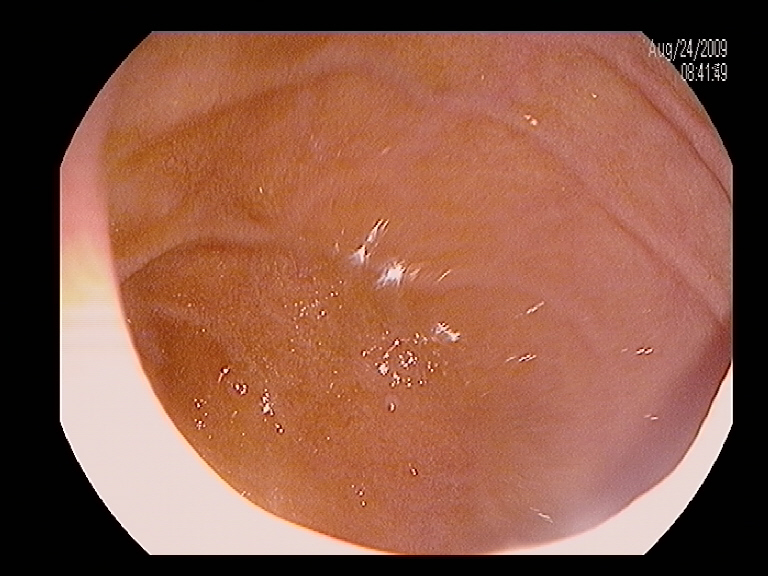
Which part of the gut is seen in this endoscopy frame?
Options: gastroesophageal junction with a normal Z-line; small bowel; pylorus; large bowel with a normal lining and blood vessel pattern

small bowel